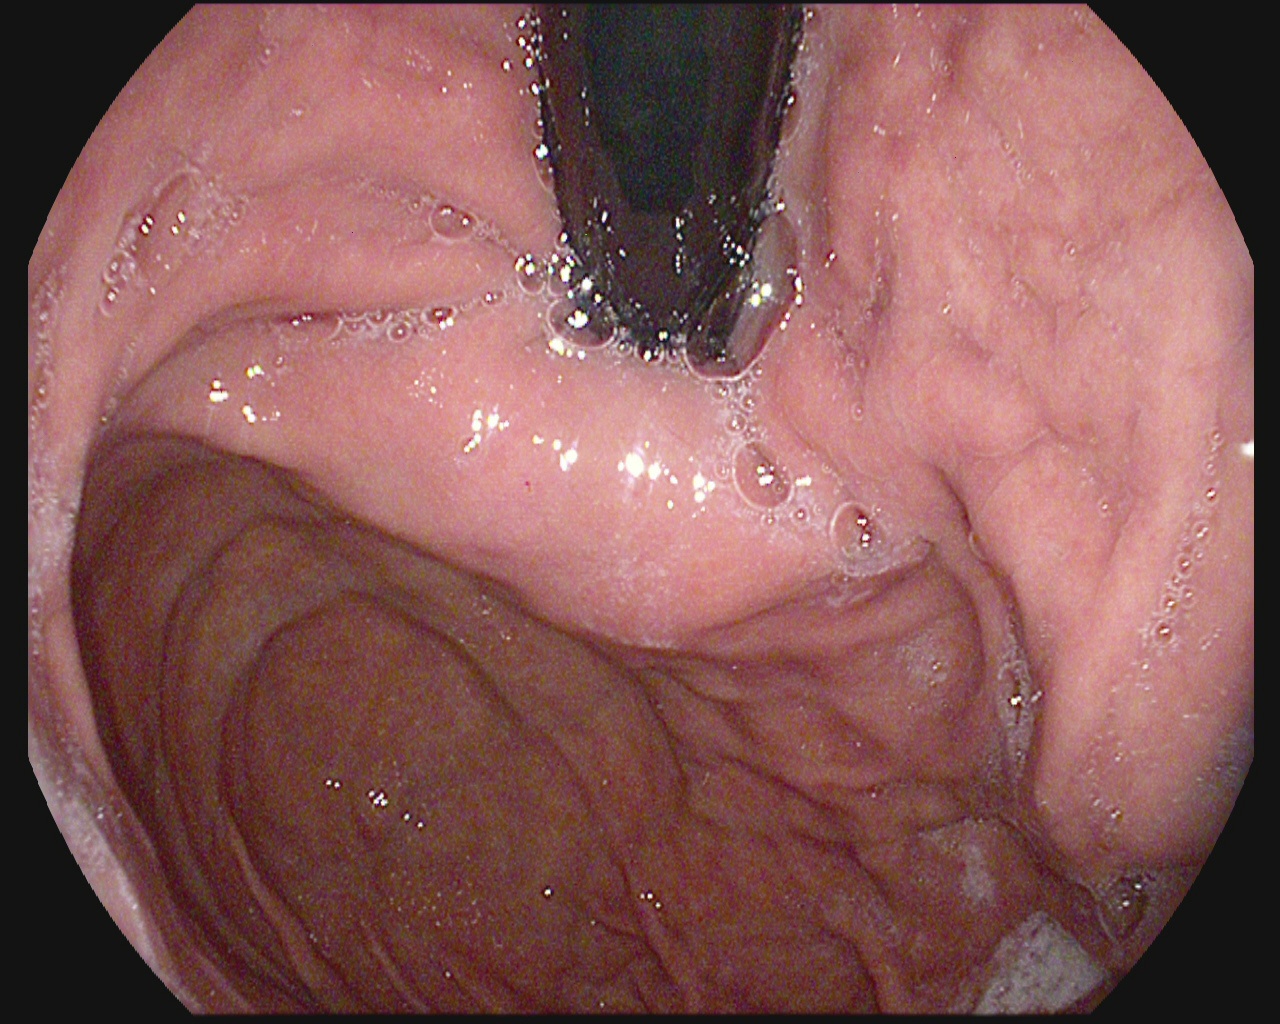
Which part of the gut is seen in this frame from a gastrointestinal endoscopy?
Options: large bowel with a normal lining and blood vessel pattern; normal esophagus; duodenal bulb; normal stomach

normal stomach